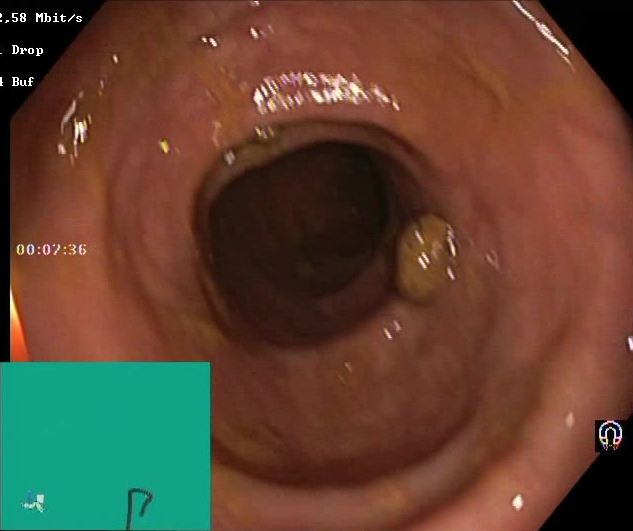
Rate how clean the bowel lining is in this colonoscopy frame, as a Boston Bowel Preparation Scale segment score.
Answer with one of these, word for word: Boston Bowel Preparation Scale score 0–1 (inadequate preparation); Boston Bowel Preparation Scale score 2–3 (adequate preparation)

Boston Bowel Preparation Scale score 2–3 (adequate preparation)